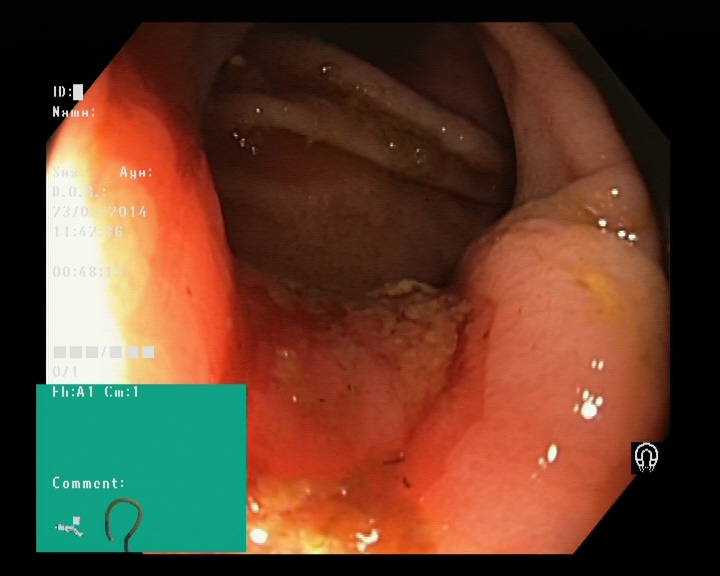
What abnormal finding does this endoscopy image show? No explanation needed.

colorectal cancer